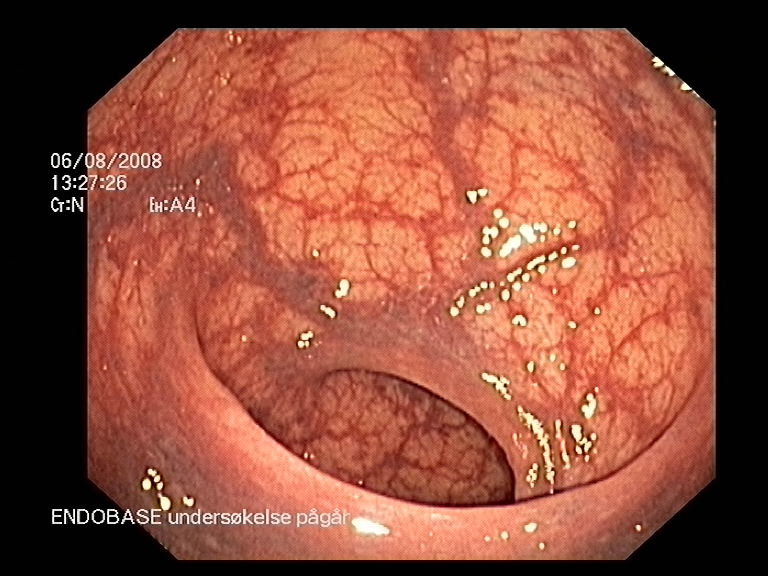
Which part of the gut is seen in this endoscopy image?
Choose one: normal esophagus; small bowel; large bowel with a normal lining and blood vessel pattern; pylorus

large bowel with a normal lining and blood vessel pattern